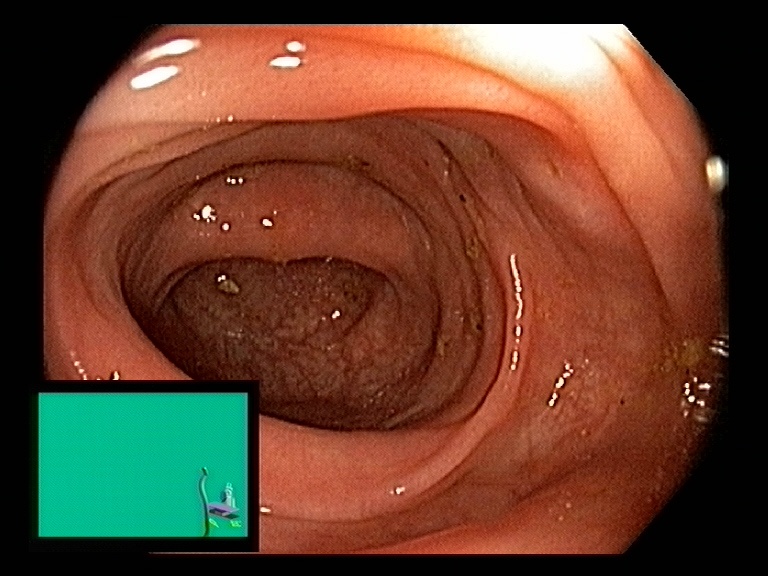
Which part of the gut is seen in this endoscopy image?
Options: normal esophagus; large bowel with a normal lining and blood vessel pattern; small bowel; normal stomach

large bowel with a normal lining and blood vessel pattern